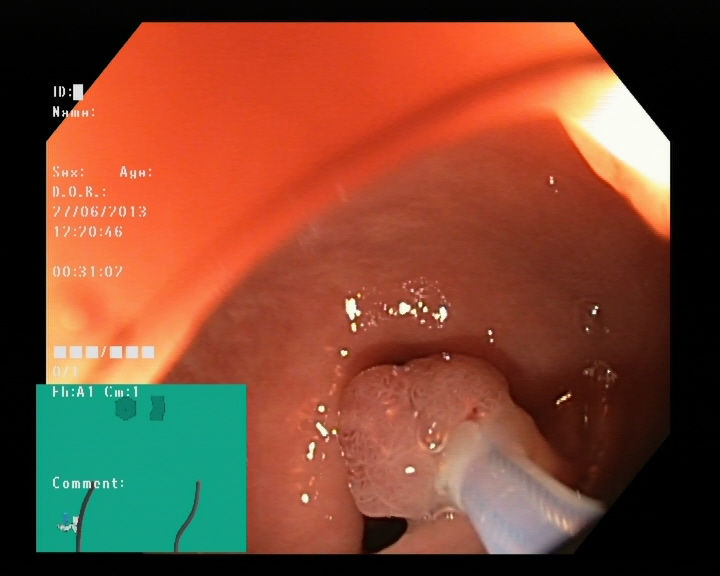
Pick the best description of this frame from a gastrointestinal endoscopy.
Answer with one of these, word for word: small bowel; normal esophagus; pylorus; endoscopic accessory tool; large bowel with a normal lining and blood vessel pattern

endoscopic accessory tool